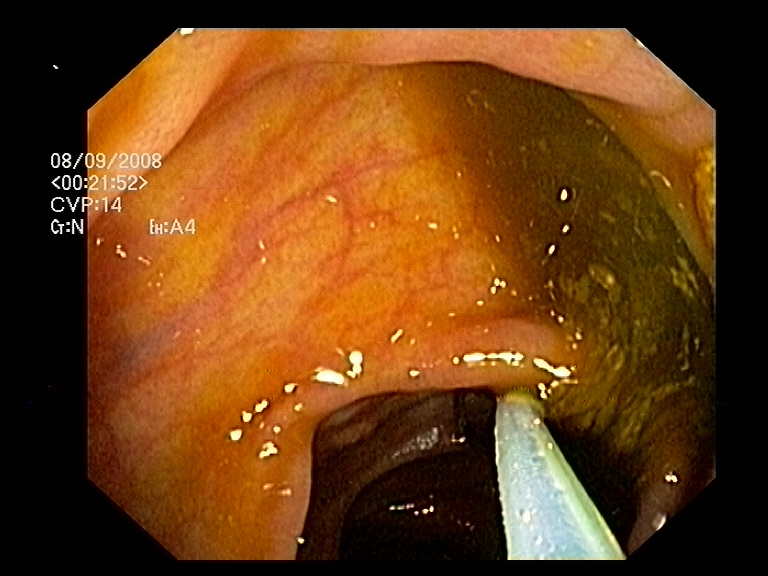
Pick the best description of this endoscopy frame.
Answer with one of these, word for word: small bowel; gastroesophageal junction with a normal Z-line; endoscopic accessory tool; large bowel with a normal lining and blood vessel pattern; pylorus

endoscopic accessory tool